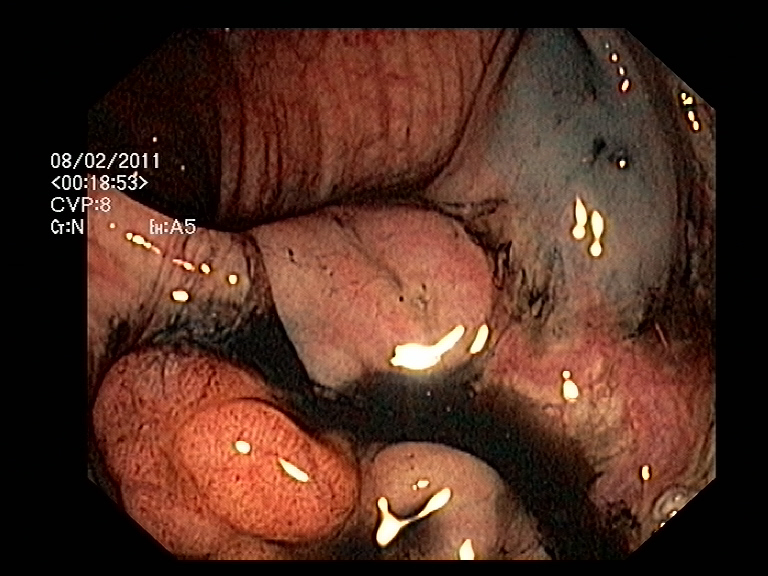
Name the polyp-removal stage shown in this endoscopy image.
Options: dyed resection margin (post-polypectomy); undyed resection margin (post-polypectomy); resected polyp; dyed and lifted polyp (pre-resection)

dyed and lifted polyp (pre-resection)